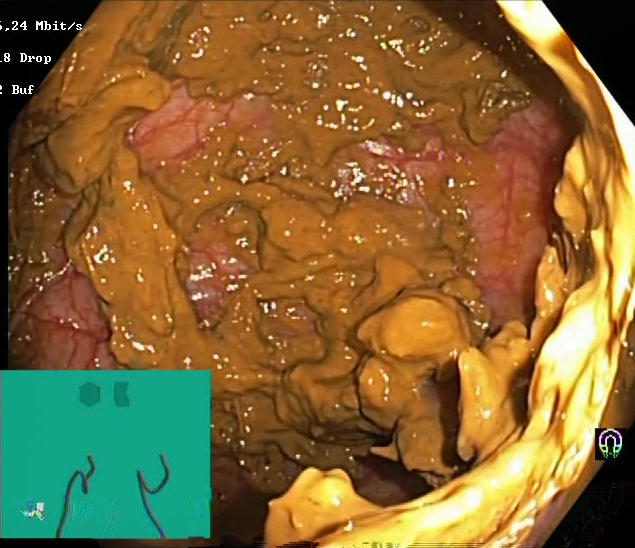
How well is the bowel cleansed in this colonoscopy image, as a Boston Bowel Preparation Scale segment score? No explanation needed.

Boston Bowel Preparation Scale score 0–1 (inadequate preparation)